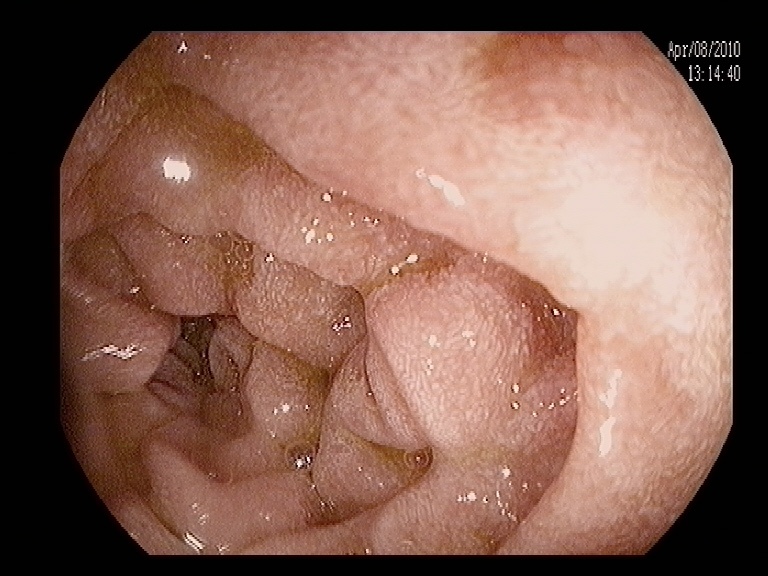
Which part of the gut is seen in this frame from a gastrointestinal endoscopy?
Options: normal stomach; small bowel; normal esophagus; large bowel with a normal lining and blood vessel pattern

small bowel